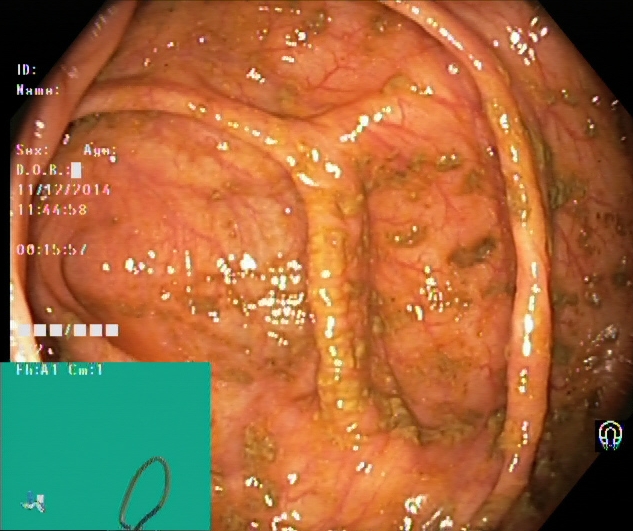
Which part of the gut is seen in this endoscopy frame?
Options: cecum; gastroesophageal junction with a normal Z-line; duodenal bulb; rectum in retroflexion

cecum